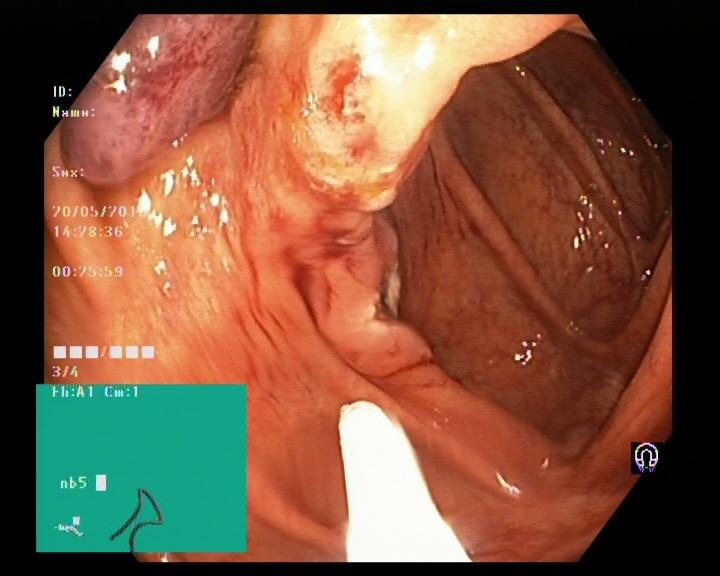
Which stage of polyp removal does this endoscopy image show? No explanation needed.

resected polyp